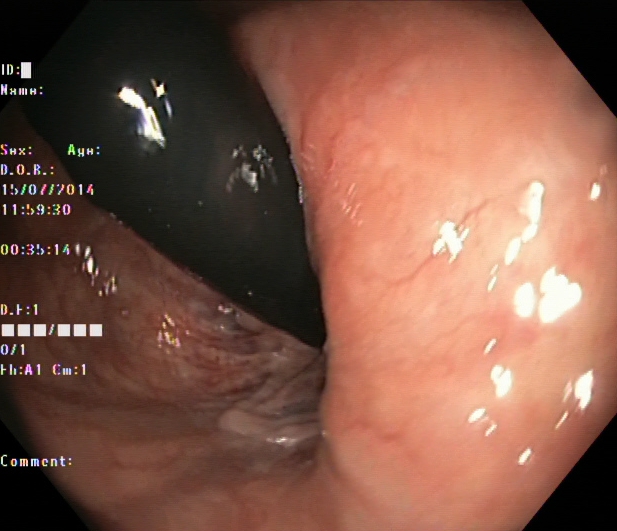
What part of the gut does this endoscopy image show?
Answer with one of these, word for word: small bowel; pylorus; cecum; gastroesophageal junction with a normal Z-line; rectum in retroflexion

rectum in retroflexion